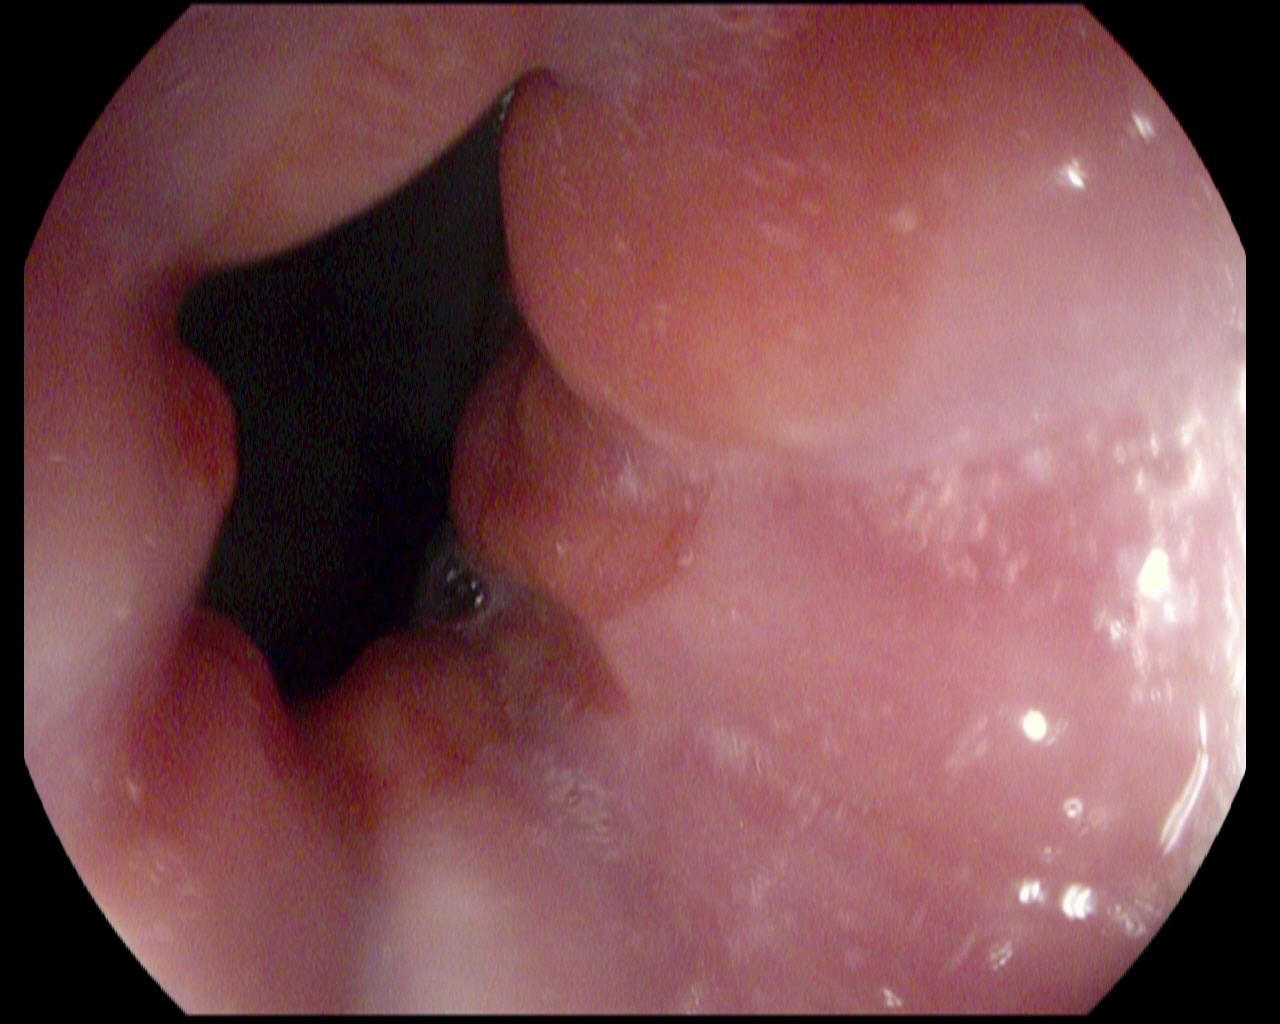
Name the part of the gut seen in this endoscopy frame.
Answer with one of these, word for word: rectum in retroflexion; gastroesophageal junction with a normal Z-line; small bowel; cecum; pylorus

gastroesophageal junction with a normal Z-line